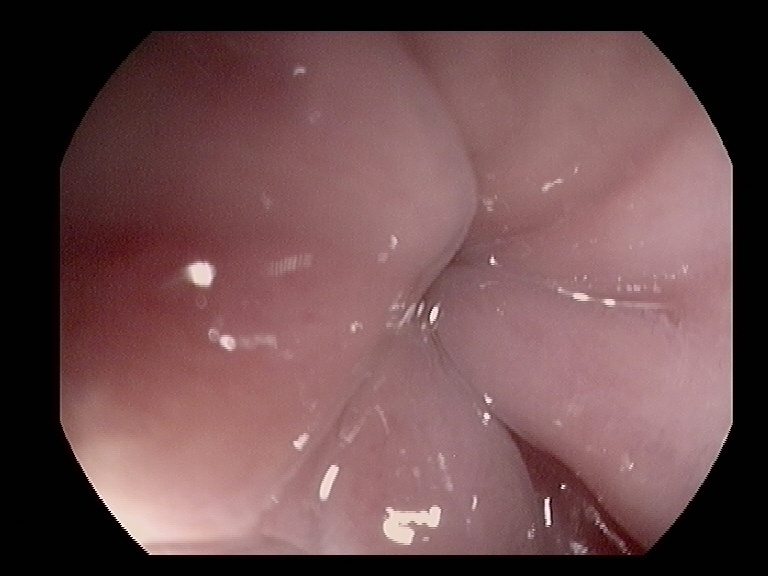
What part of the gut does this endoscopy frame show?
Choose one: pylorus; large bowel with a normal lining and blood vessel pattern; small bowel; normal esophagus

normal esophagus